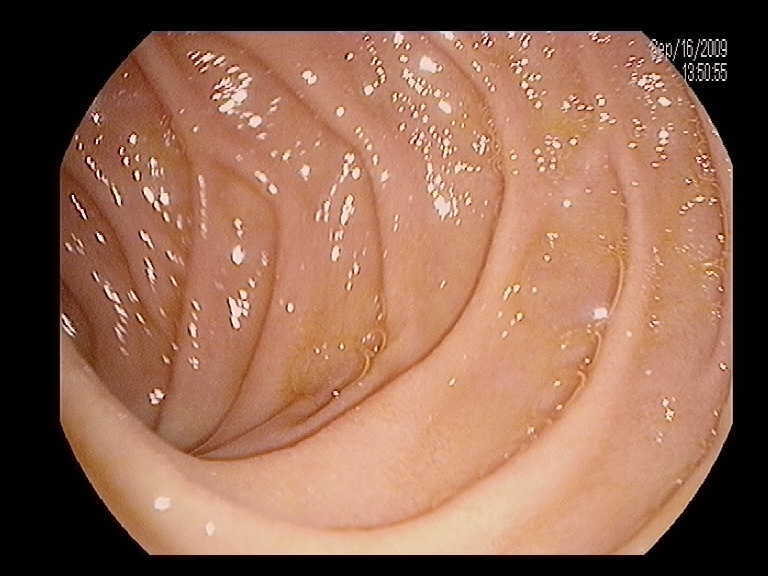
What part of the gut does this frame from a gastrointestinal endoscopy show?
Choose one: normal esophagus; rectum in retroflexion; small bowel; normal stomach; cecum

small bowel